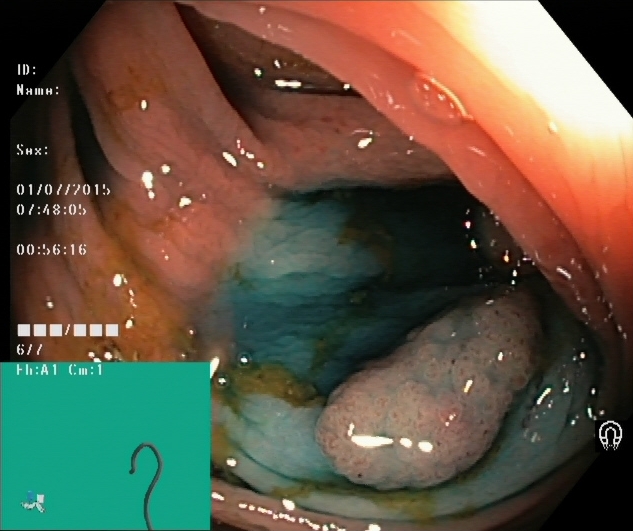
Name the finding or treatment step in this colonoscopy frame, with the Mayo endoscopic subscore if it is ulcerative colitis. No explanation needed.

dyed and lifted polyp (pre-resection)